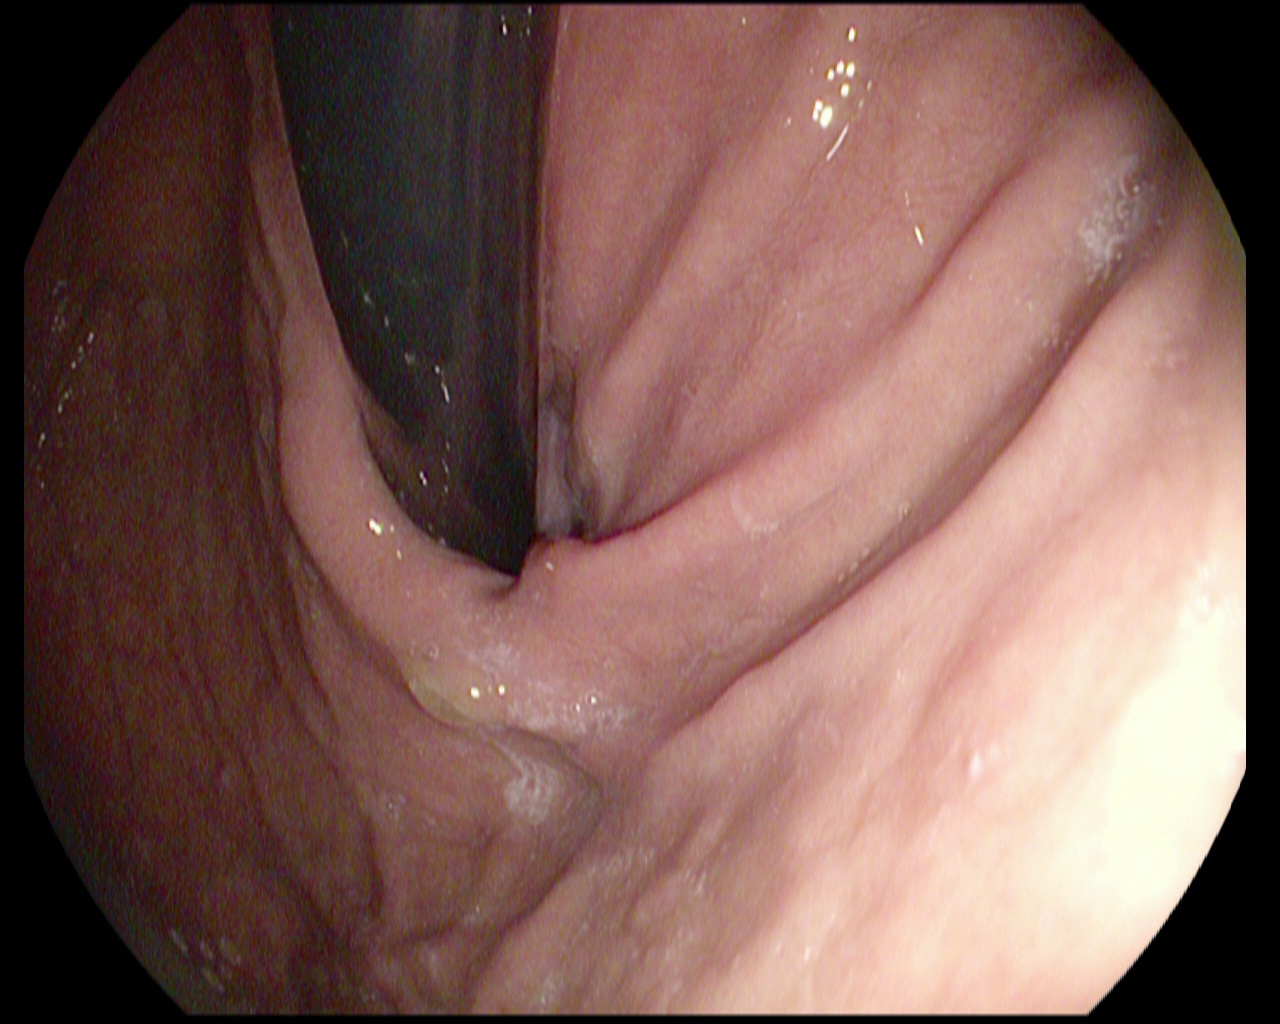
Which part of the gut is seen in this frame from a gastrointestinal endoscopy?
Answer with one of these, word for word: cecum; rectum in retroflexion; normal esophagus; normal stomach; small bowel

normal stomach